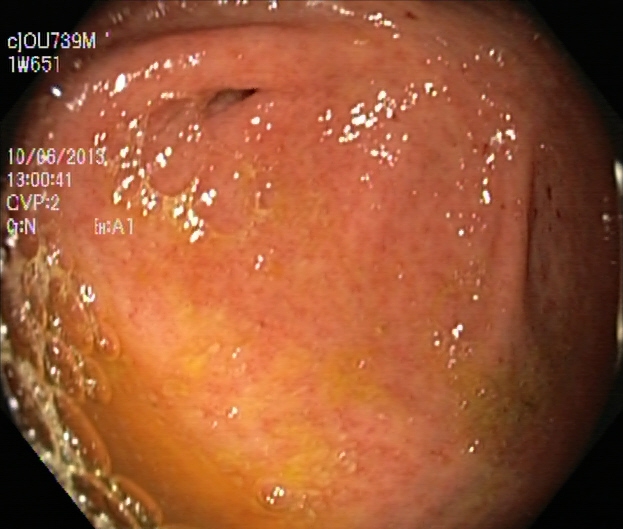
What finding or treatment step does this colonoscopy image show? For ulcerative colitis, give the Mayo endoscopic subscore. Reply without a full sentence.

ulcerative colitis, Mayo endoscopic subscore 2